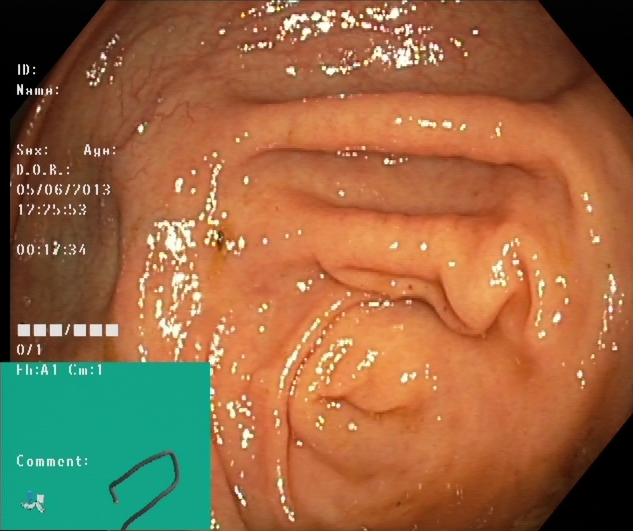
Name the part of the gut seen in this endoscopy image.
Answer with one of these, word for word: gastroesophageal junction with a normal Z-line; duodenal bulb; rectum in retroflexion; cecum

cecum